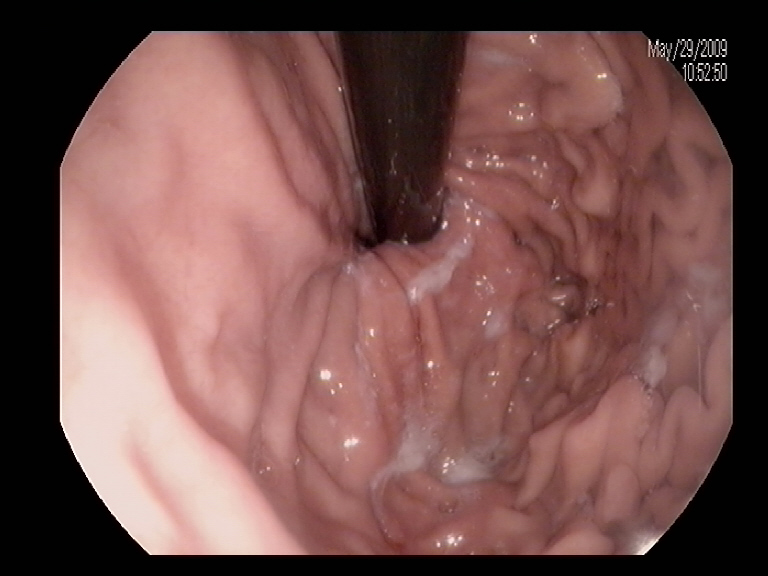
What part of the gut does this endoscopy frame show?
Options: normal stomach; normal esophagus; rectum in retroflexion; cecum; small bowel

normal stomach